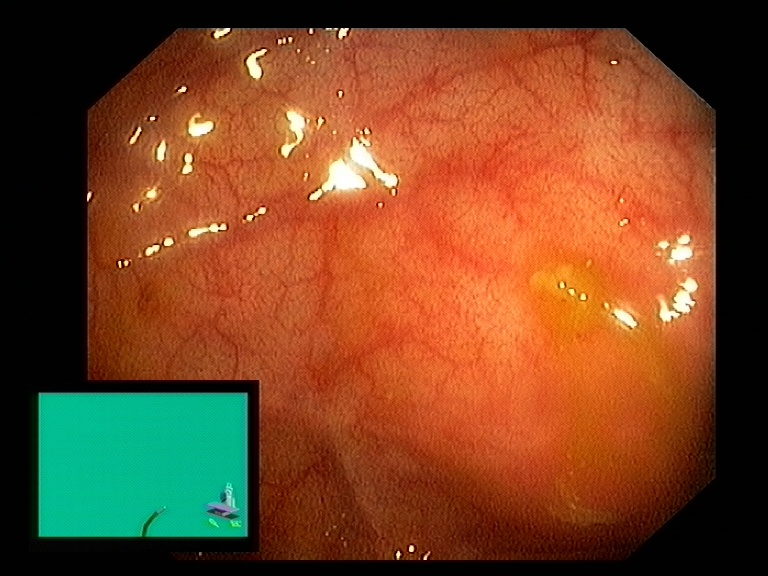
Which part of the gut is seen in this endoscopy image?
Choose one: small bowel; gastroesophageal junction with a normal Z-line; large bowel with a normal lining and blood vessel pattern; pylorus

large bowel with a normal lining and blood vessel pattern